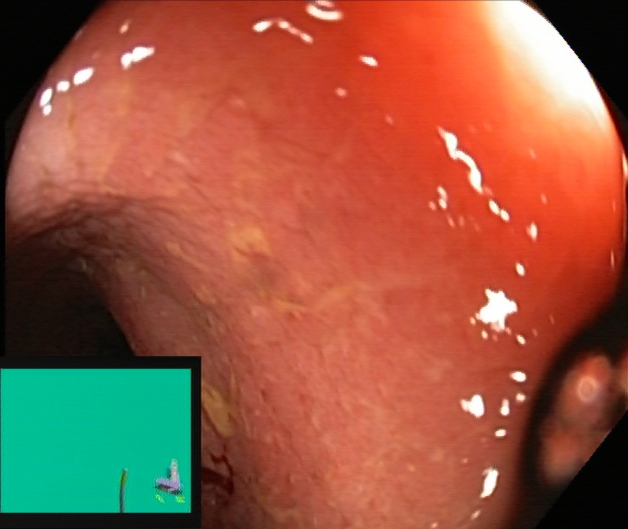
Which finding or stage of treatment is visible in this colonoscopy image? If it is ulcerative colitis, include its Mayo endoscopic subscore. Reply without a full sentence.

ulcerative colitis, Mayo endoscopic subscore 2